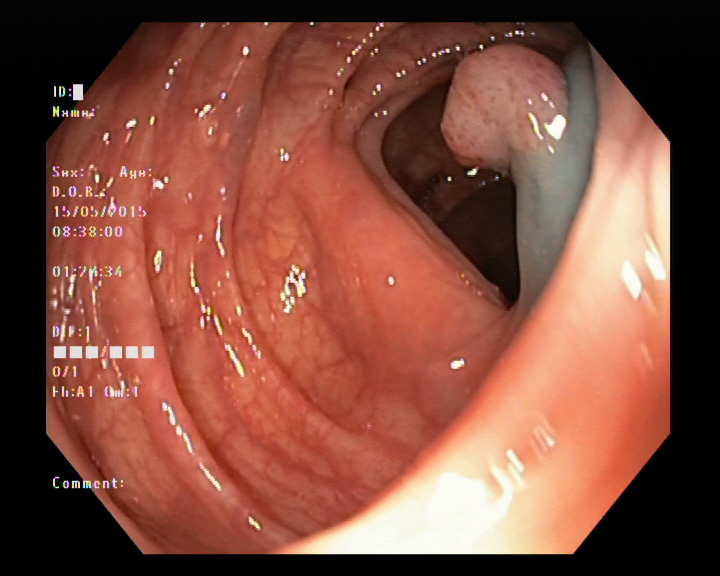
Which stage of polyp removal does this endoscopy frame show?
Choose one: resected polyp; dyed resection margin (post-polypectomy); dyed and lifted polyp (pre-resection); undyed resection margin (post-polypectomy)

dyed and lifted polyp (pre-resection)